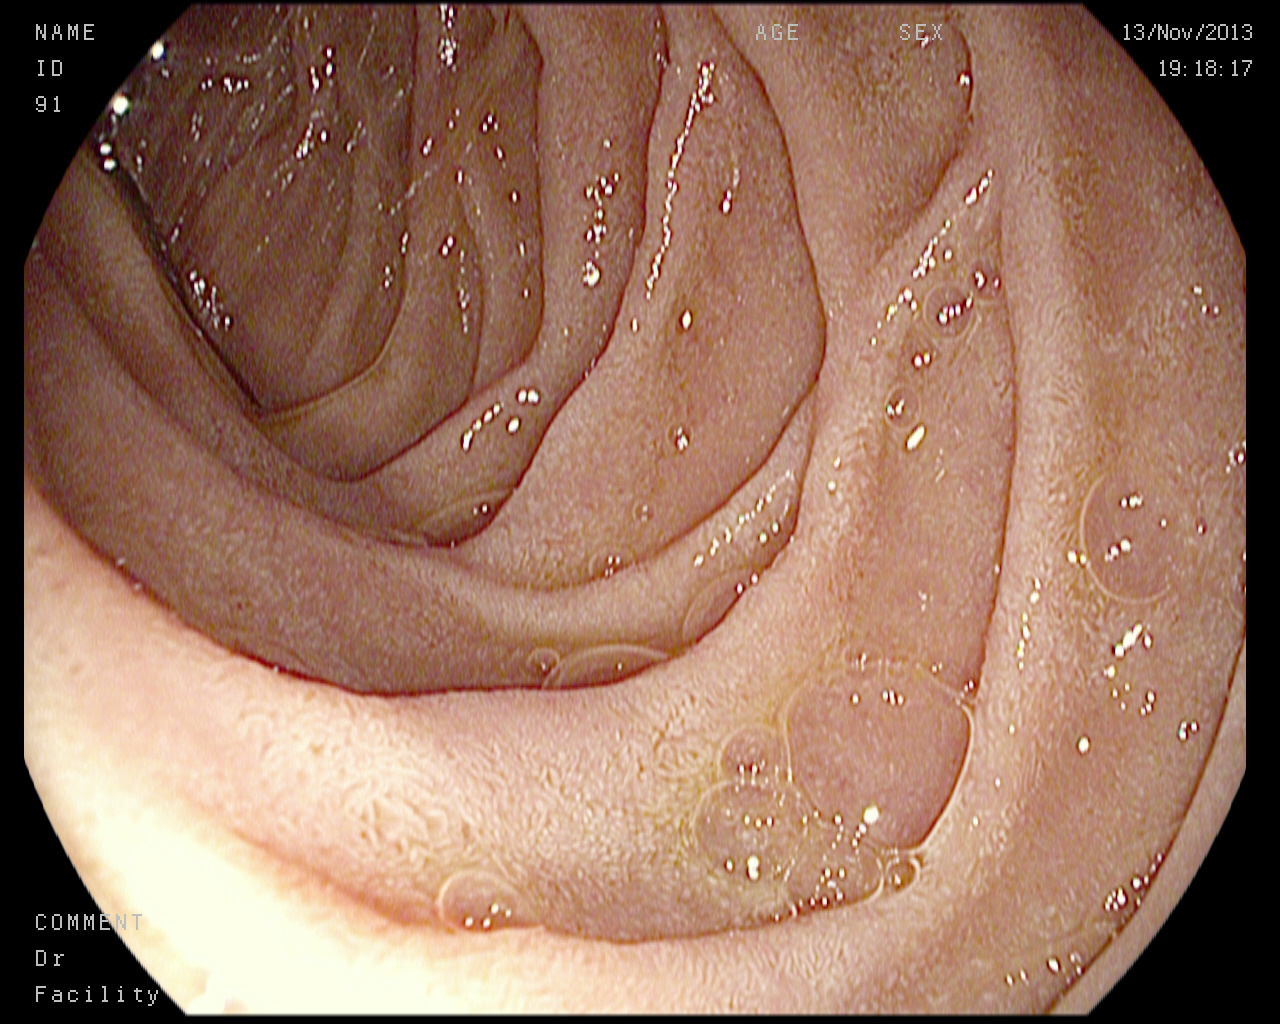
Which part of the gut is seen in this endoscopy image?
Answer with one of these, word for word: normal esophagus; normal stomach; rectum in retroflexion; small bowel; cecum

small bowel